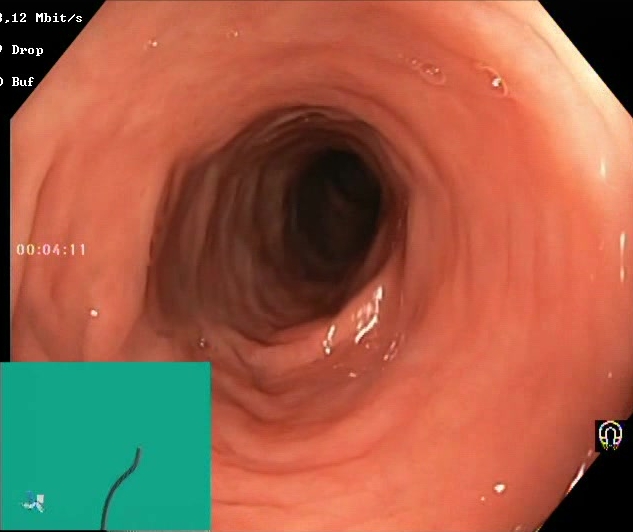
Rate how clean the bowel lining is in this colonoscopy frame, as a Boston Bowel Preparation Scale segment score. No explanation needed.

Boston Bowel Preparation Scale score 2–3 (adequate preparation)